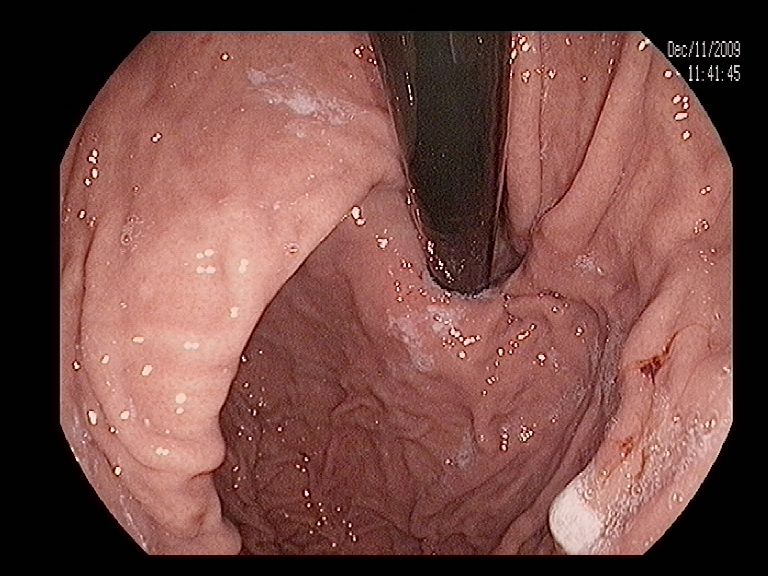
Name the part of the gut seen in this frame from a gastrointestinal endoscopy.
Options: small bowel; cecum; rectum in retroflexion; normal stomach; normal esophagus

normal stomach